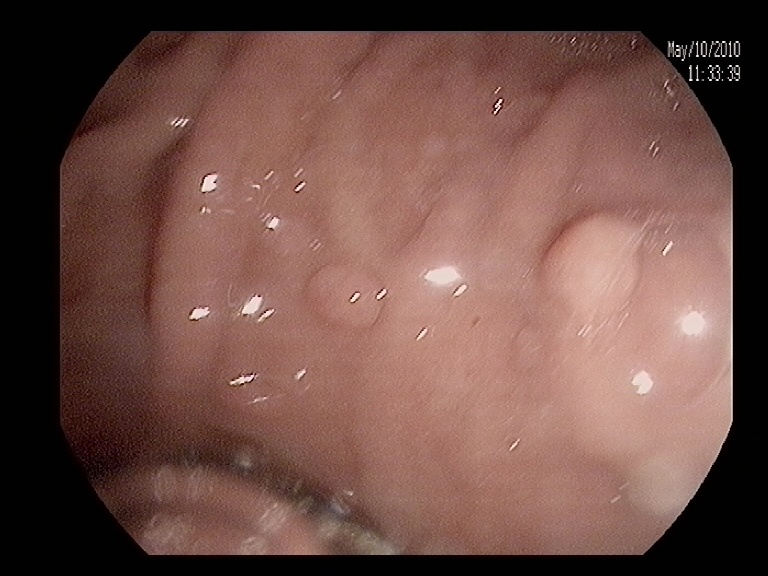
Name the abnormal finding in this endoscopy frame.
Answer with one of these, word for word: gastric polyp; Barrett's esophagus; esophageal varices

gastric polyp